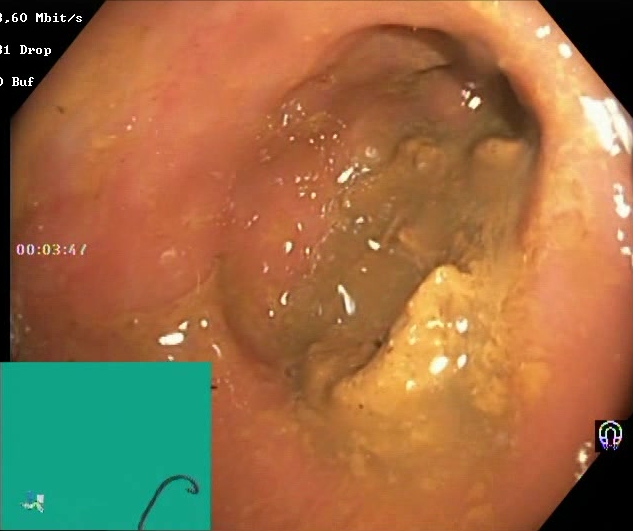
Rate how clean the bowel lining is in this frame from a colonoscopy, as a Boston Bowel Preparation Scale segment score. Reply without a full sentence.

Boston Bowel Preparation Scale score 0–1 (inadequate preparation)